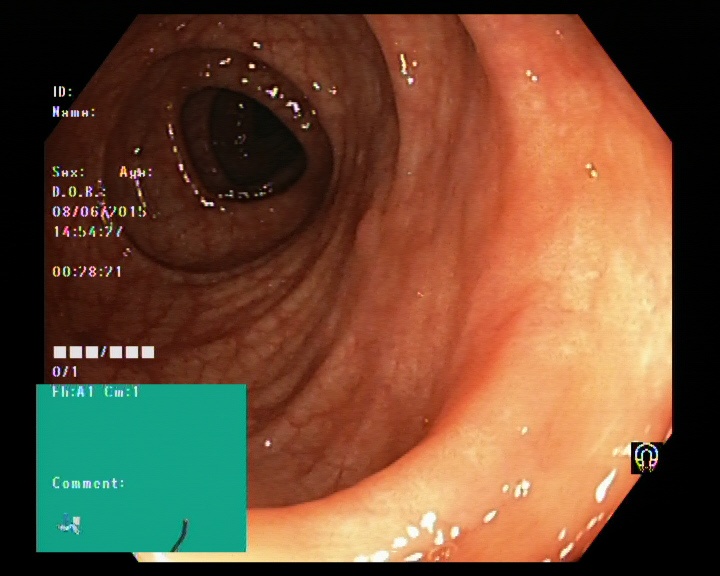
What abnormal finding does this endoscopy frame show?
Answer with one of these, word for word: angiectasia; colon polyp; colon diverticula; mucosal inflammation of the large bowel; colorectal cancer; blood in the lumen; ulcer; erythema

colon polyp